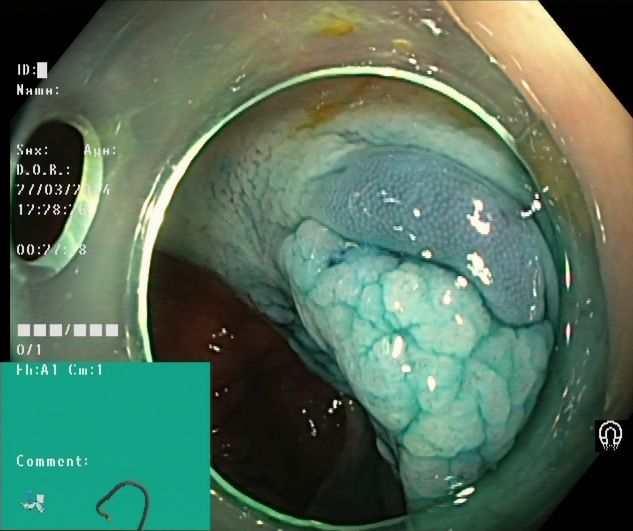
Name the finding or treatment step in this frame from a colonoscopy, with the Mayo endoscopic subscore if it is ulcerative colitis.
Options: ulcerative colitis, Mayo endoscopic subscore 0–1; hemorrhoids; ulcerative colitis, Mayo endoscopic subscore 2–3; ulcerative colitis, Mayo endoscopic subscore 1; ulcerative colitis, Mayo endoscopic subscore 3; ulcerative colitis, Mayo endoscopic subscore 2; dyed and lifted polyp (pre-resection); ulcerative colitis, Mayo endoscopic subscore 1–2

dyed and lifted polyp (pre-resection)